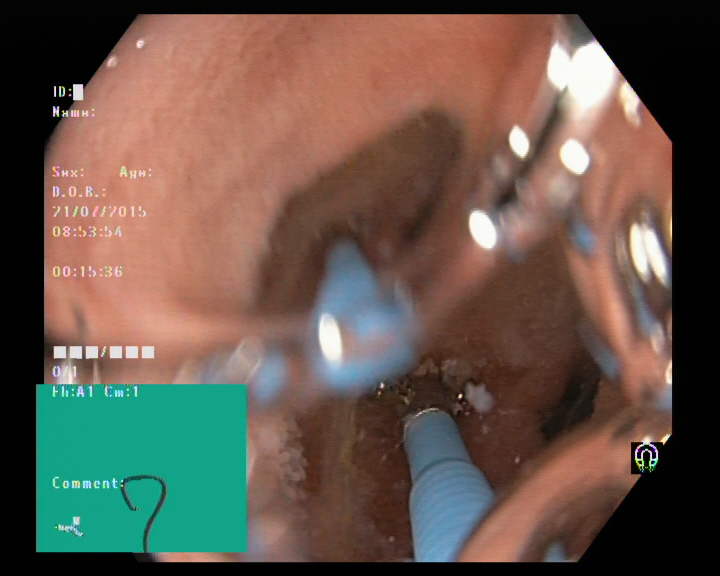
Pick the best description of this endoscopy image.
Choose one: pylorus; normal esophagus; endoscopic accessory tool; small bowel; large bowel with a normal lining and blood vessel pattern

endoscopic accessory tool